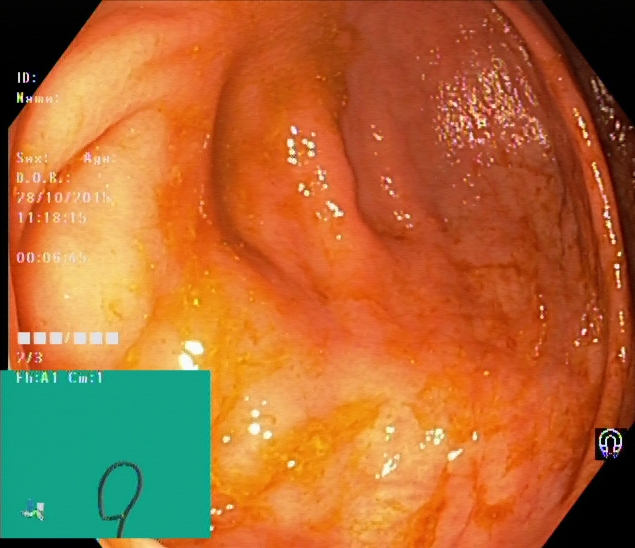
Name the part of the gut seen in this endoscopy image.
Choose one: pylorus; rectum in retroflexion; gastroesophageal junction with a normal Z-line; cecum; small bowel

cecum